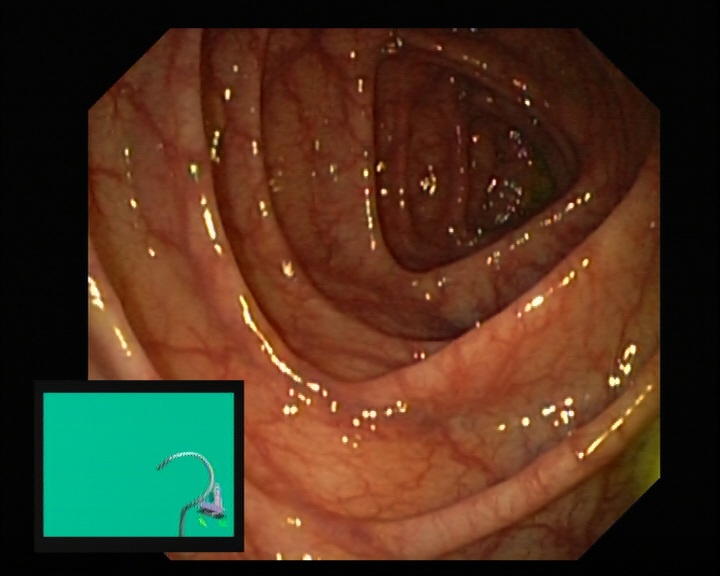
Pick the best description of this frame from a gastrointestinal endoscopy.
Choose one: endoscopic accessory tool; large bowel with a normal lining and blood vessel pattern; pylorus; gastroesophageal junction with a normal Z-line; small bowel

large bowel with a normal lining and blood vessel pattern